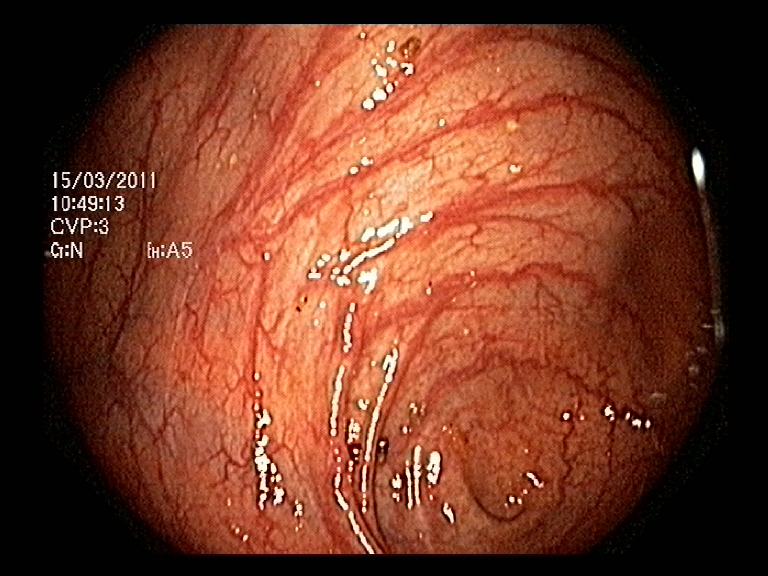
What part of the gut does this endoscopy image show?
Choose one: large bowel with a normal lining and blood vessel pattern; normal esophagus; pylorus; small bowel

large bowel with a normal lining and blood vessel pattern